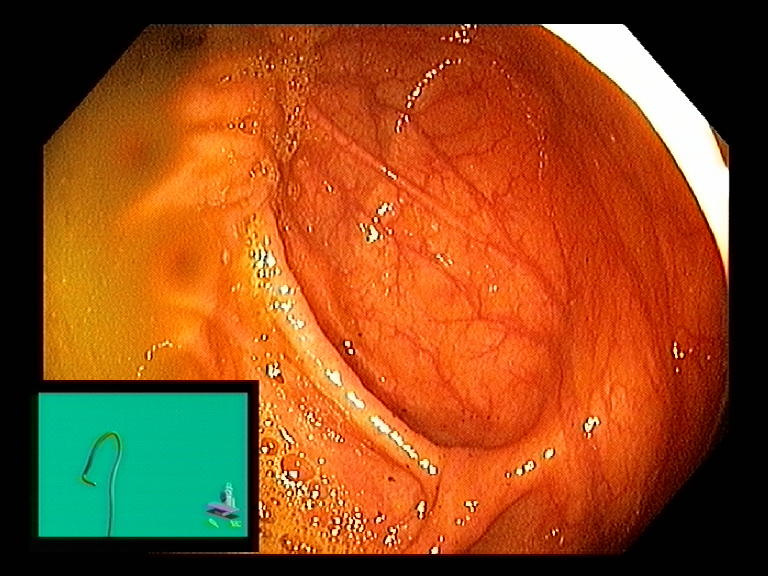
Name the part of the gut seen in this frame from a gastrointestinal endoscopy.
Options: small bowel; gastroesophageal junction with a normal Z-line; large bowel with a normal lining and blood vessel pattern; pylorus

large bowel with a normal lining and blood vessel pattern